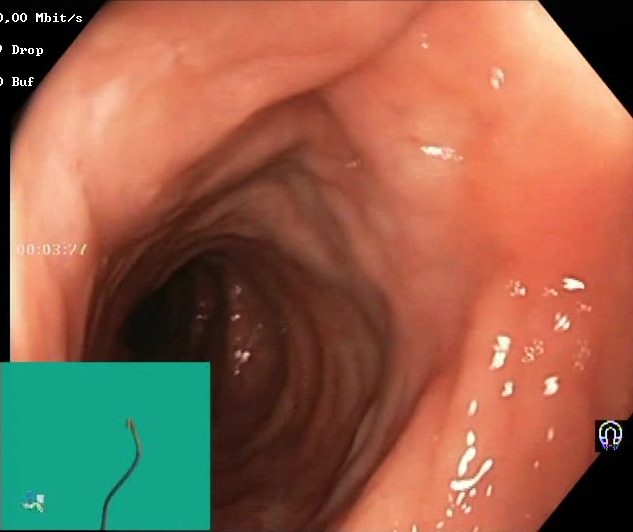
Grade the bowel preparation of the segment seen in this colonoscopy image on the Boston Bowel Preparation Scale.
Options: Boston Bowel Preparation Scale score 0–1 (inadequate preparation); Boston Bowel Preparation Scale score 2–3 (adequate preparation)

Boston Bowel Preparation Scale score 2–3 (adequate preparation)